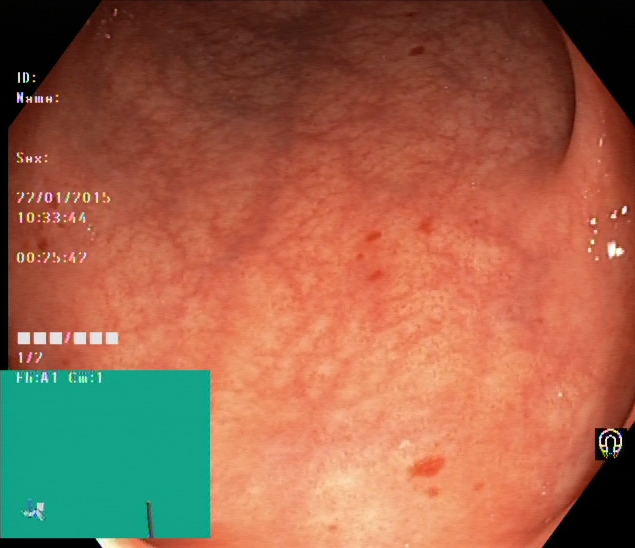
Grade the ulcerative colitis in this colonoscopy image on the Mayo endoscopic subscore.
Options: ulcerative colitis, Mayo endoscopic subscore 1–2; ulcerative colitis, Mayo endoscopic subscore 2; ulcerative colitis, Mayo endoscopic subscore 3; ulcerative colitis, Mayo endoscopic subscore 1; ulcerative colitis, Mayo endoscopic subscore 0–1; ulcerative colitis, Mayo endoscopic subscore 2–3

ulcerative colitis, Mayo endoscopic subscore 0–1